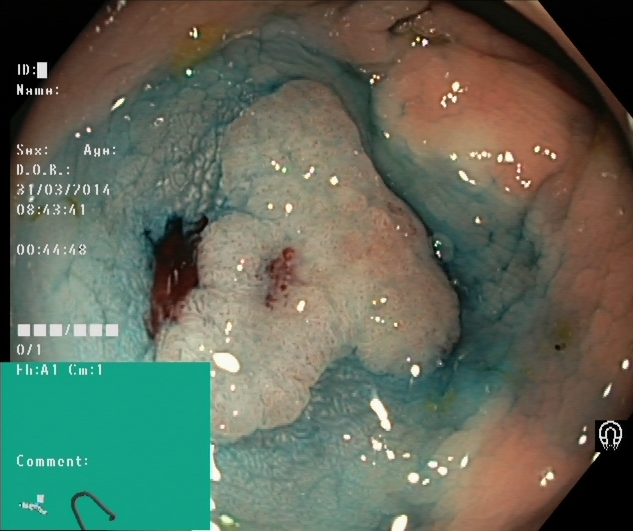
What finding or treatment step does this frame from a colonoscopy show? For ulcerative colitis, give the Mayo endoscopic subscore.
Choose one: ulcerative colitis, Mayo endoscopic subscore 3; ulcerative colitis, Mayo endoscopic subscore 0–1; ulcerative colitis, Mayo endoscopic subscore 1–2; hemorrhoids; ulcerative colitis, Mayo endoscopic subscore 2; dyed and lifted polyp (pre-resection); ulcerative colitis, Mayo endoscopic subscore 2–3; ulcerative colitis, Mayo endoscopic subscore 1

dyed and lifted polyp (pre-resection)